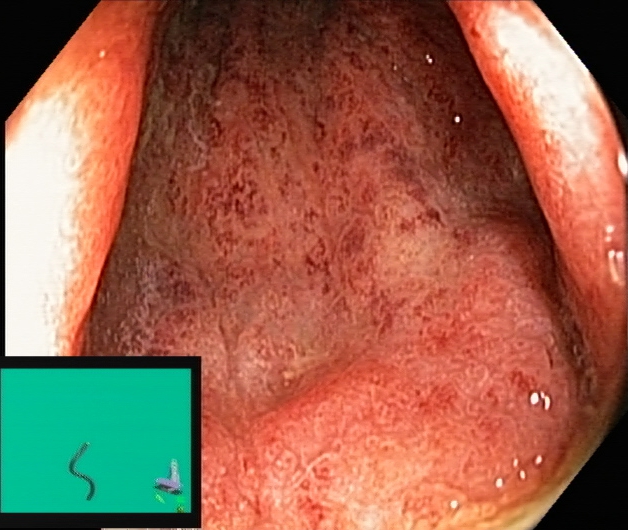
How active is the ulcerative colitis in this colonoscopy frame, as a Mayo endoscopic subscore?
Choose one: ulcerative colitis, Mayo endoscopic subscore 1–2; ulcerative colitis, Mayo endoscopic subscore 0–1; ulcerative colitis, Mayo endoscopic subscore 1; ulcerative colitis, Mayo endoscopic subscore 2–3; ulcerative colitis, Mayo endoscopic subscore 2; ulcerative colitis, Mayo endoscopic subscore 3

ulcerative colitis, Mayo endoscopic subscore 2